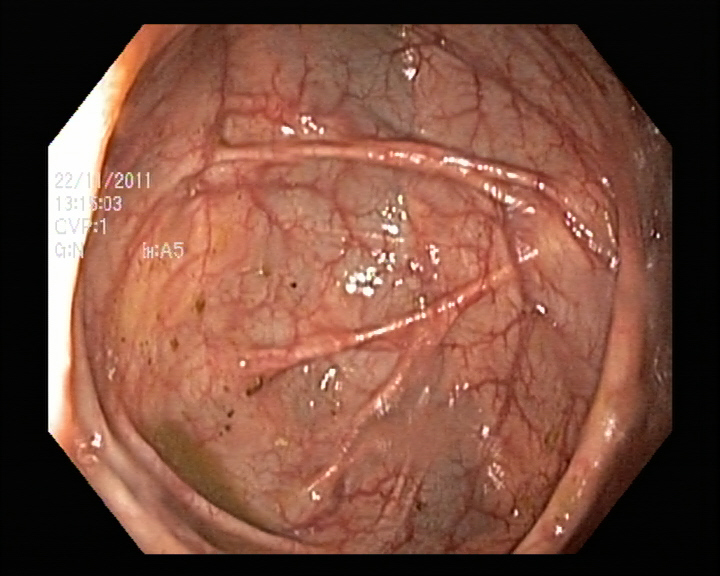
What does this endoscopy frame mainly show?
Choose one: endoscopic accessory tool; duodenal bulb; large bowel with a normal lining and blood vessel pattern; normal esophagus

large bowel with a normal lining and blood vessel pattern